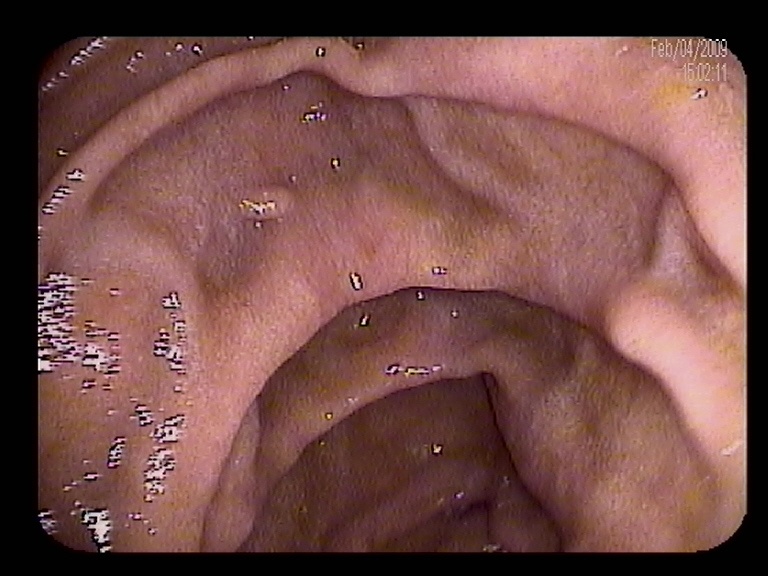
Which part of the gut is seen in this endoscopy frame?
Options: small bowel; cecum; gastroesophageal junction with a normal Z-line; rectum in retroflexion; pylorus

small bowel